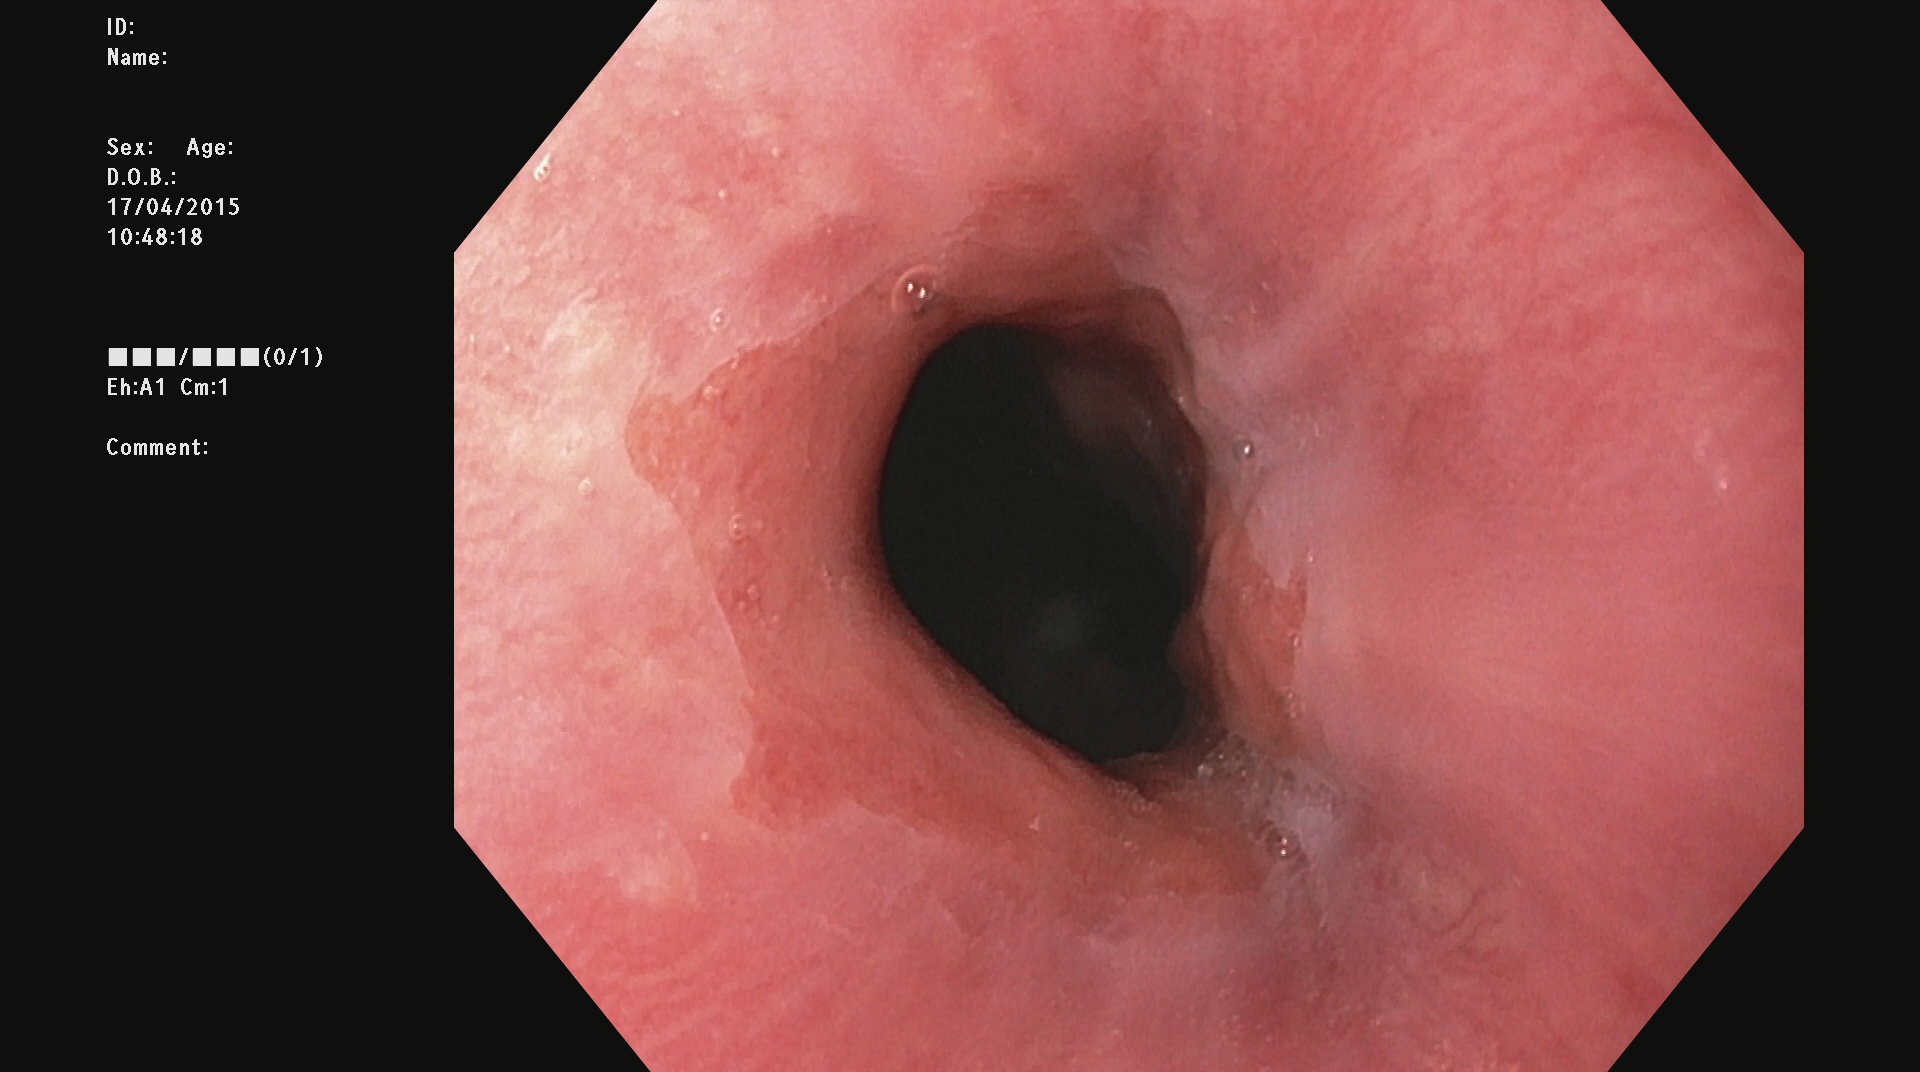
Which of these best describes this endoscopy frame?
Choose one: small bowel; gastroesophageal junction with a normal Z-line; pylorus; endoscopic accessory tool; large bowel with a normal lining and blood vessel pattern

gastroesophageal junction with a normal Z-line